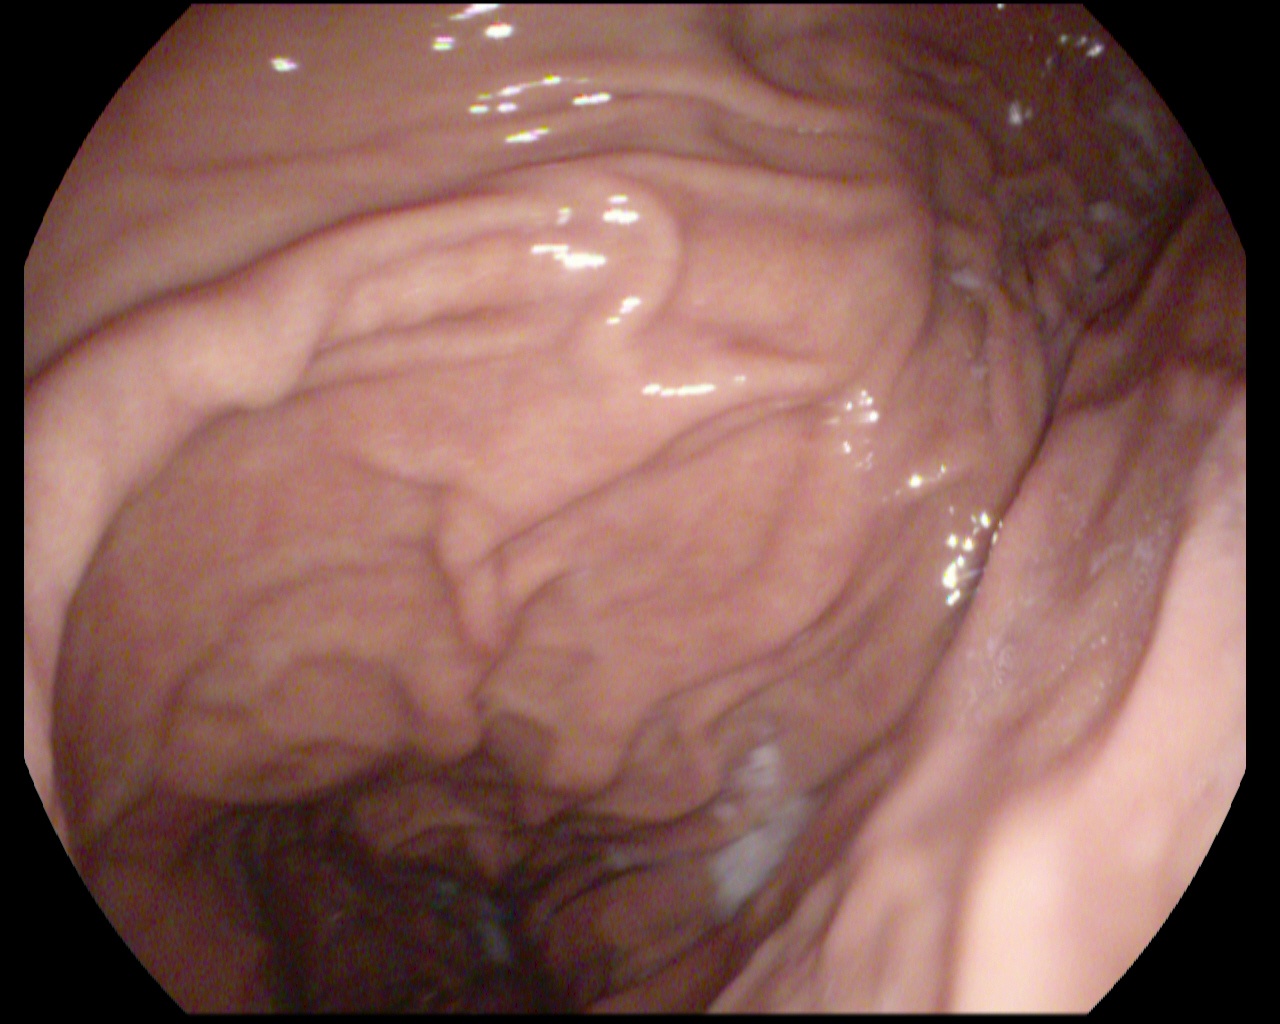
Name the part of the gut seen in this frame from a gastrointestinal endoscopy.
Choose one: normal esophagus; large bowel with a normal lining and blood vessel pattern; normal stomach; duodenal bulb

normal stomach